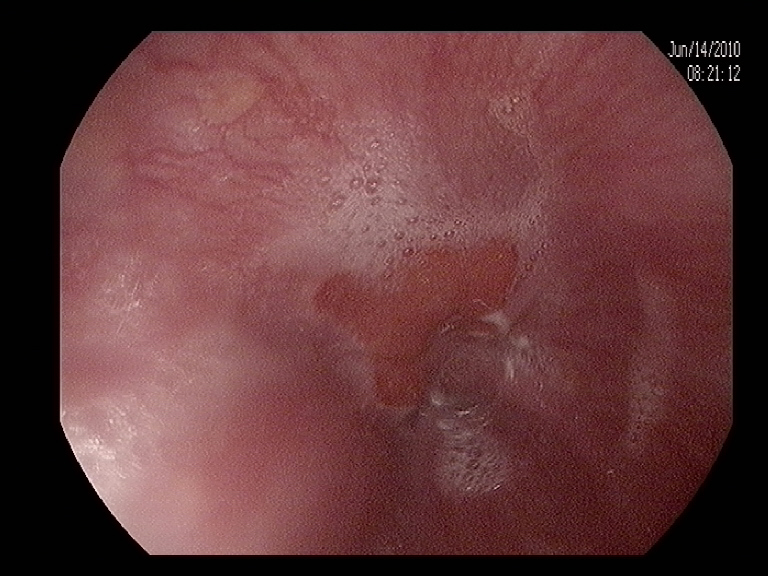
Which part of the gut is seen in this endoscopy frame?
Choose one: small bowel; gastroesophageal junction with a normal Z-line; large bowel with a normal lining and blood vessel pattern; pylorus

gastroesophageal junction with a normal Z-line